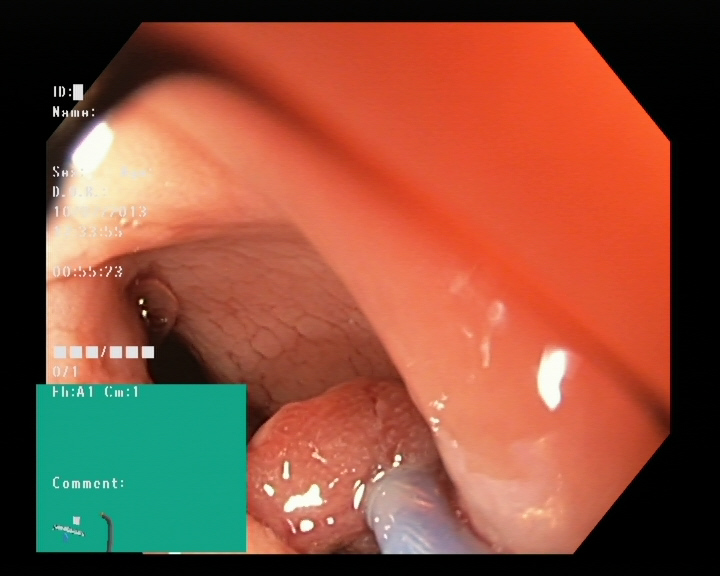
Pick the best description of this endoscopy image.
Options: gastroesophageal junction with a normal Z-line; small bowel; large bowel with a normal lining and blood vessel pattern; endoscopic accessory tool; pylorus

endoscopic accessory tool